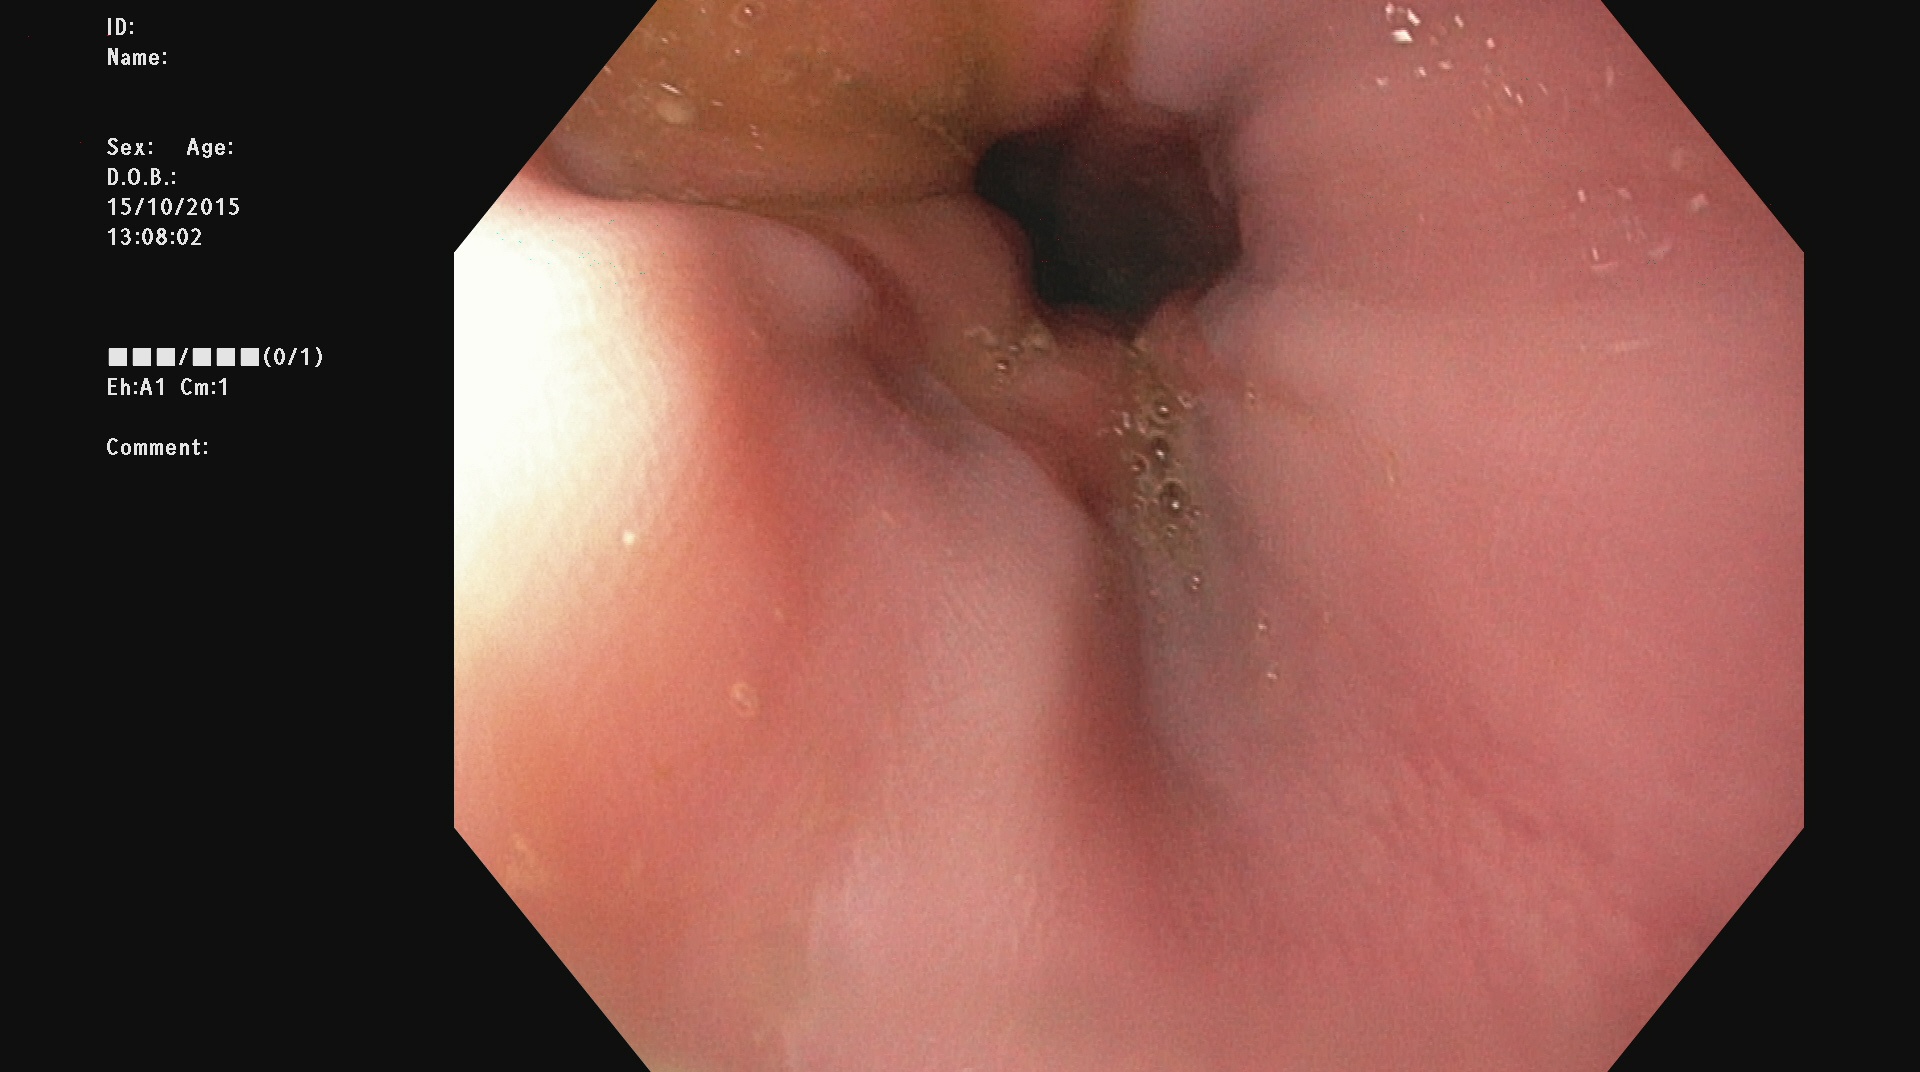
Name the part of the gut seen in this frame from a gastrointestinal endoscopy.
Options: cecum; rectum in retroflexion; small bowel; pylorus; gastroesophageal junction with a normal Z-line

gastroesophageal junction with a normal Z-line